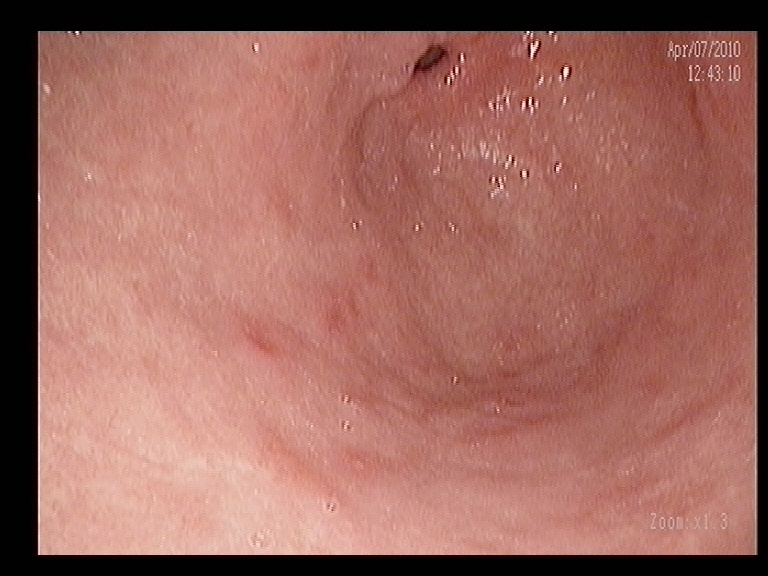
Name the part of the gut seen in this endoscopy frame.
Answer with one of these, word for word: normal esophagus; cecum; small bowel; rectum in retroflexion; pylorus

pylorus